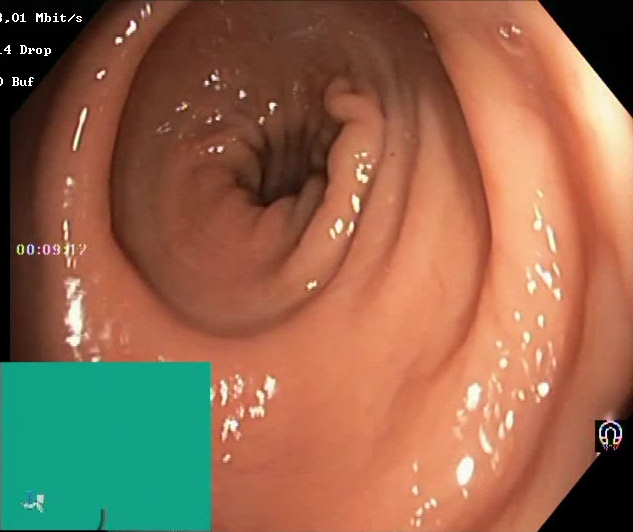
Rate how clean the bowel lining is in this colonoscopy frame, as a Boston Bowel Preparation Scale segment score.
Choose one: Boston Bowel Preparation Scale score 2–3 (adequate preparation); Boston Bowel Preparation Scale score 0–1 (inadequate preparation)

Boston Bowel Preparation Scale score 2–3 (adequate preparation)